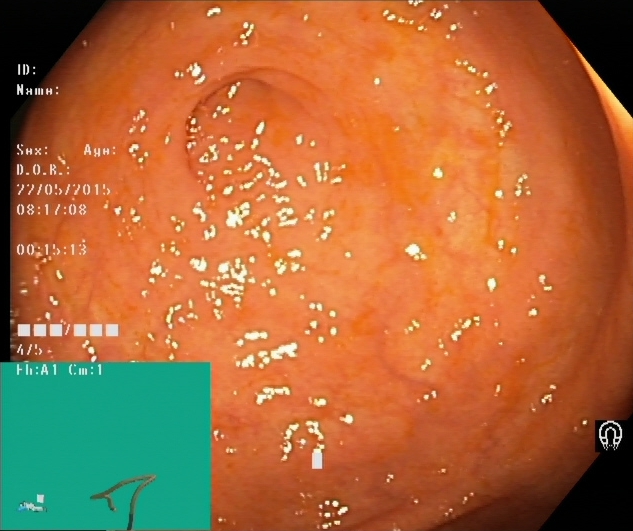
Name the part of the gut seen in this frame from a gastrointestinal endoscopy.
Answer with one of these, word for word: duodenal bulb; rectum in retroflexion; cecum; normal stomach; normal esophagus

cecum